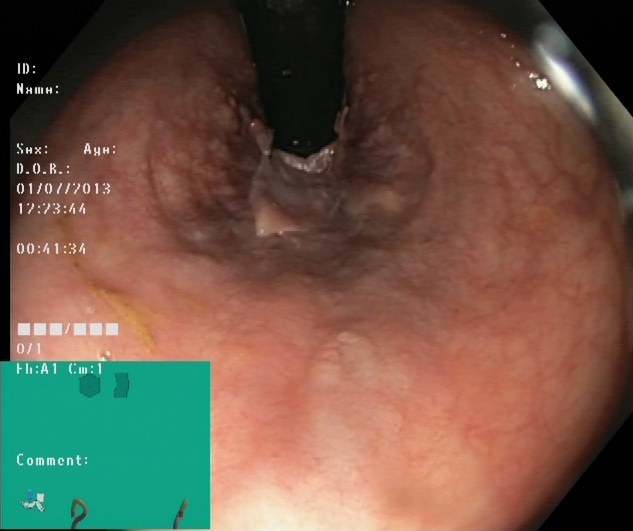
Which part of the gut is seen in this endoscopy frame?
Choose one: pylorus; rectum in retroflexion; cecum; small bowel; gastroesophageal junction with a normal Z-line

rectum in retroflexion